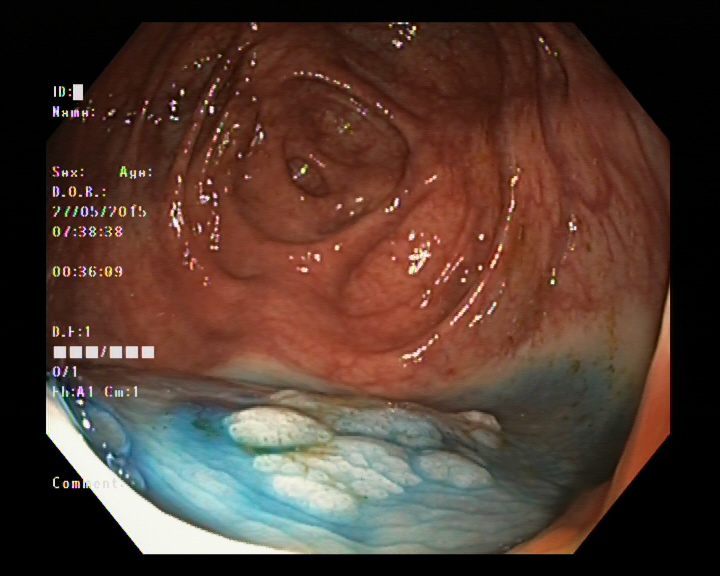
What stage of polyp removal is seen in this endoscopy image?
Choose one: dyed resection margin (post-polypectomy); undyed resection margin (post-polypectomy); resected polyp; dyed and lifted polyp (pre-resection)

dyed and lifted polyp (pre-resection)